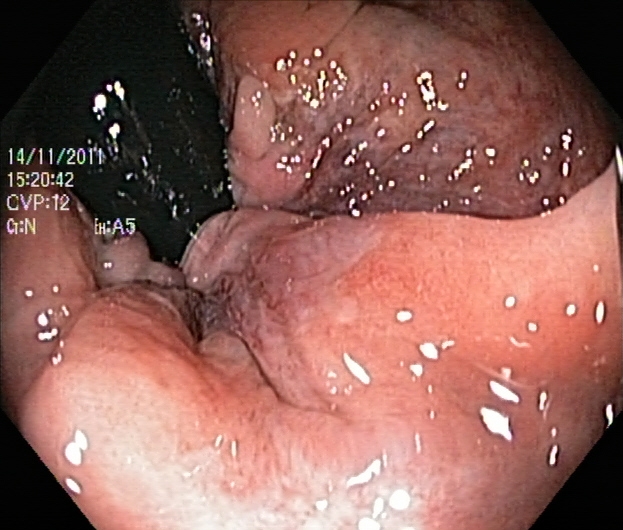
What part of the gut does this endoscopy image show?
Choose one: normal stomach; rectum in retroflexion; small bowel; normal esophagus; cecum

rectum in retroflexion